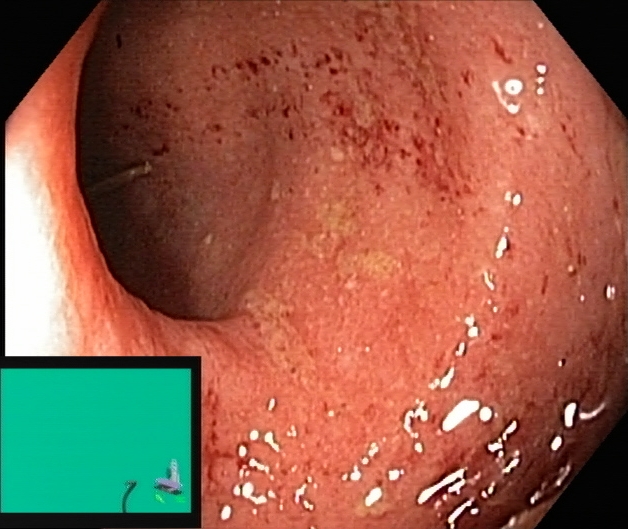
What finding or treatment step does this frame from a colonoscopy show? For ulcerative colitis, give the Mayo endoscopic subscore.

ulcerative colitis, Mayo endoscopic subscore 2